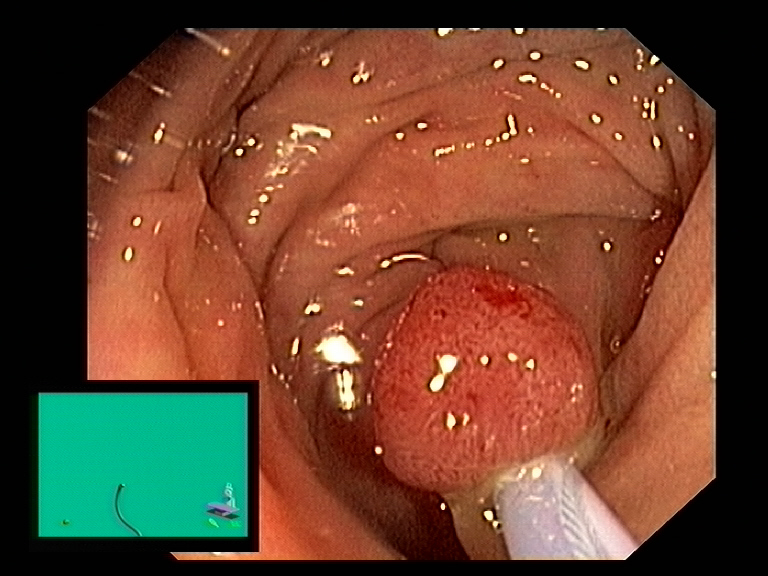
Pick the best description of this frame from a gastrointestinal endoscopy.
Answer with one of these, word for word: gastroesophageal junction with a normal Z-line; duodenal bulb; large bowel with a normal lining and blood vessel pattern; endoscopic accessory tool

endoscopic accessory tool